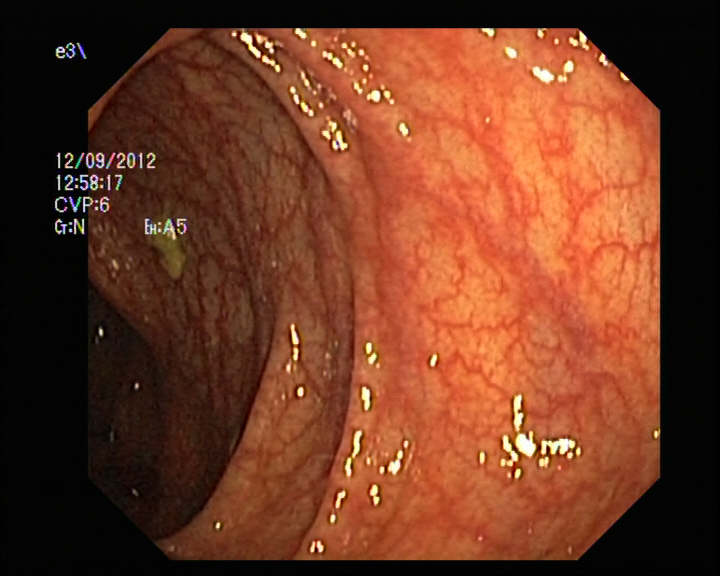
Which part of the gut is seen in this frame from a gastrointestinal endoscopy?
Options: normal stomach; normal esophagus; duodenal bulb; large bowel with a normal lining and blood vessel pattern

large bowel with a normal lining and blood vessel pattern